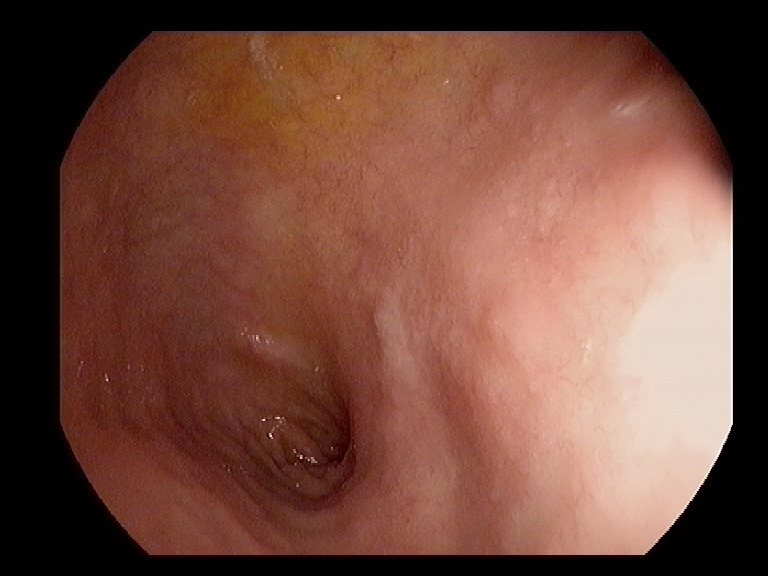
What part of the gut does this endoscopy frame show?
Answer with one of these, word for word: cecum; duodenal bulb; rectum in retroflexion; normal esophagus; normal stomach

duodenal bulb